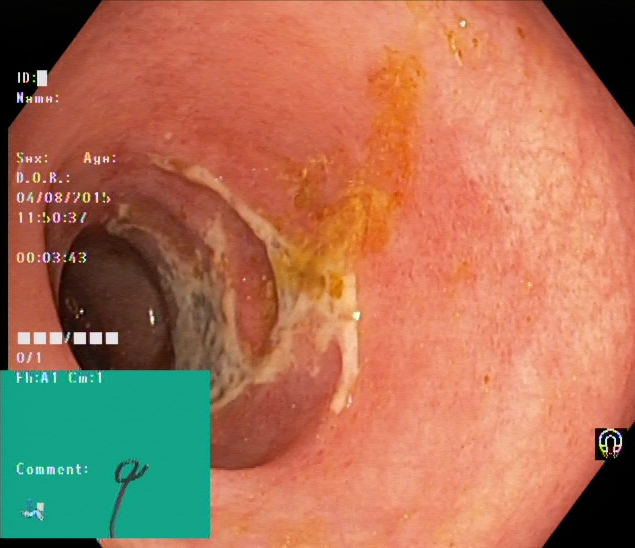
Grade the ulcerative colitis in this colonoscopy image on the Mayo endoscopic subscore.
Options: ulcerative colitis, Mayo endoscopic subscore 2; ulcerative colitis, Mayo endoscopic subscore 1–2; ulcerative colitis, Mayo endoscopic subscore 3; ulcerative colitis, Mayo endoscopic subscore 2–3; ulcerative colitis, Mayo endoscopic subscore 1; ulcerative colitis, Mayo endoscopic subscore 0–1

ulcerative colitis, Mayo endoscopic subscore 1